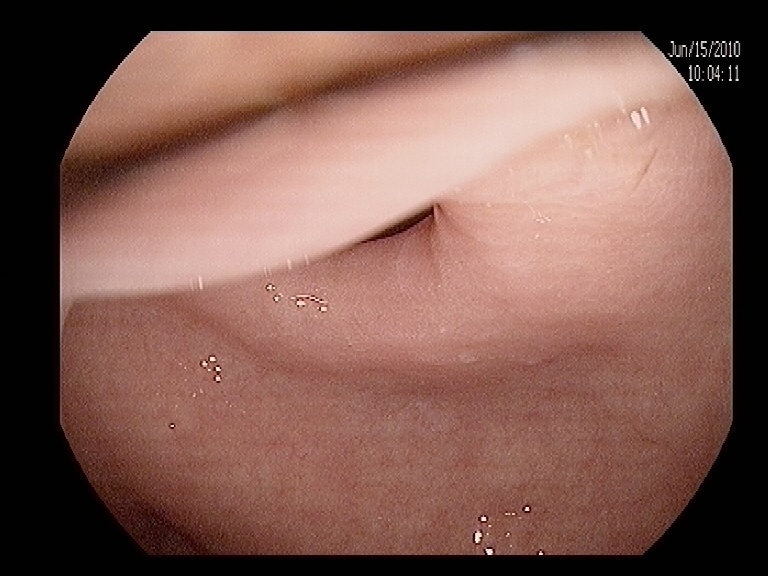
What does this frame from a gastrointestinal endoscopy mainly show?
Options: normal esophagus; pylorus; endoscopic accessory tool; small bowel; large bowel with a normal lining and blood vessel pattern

pylorus